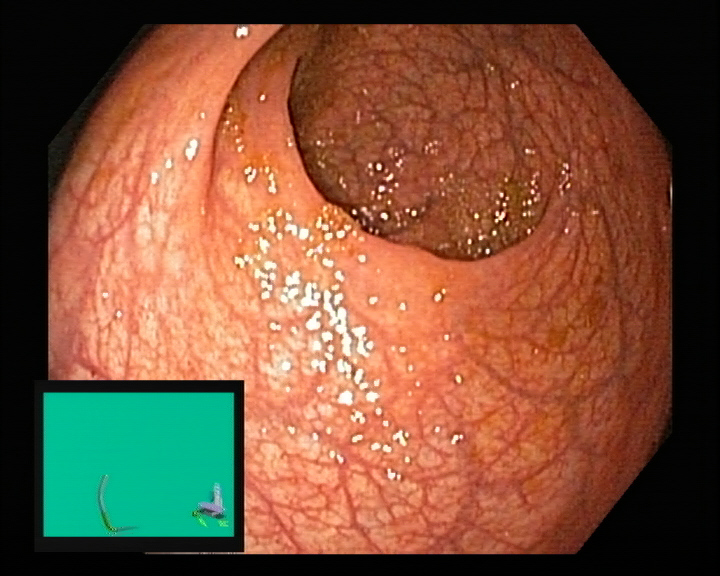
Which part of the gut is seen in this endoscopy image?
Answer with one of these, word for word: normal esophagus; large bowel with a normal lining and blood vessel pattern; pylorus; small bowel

large bowel with a normal lining and blood vessel pattern